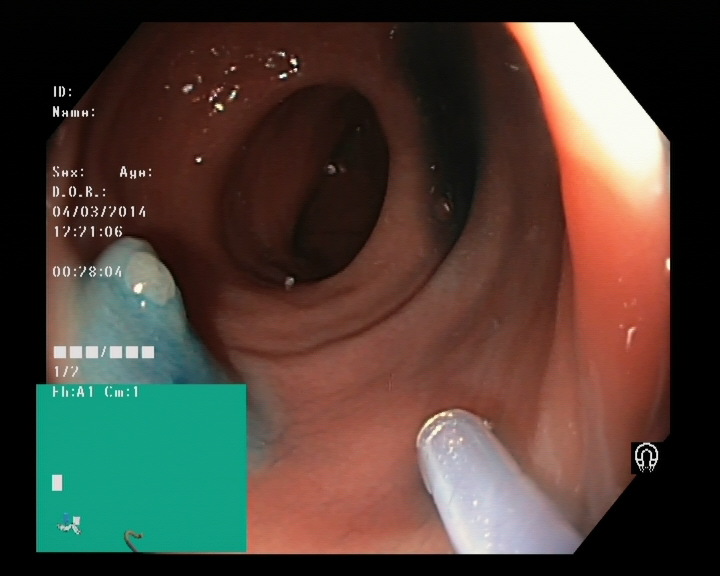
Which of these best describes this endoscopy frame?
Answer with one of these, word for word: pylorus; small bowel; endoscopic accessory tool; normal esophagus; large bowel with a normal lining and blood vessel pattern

endoscopic accessory tool